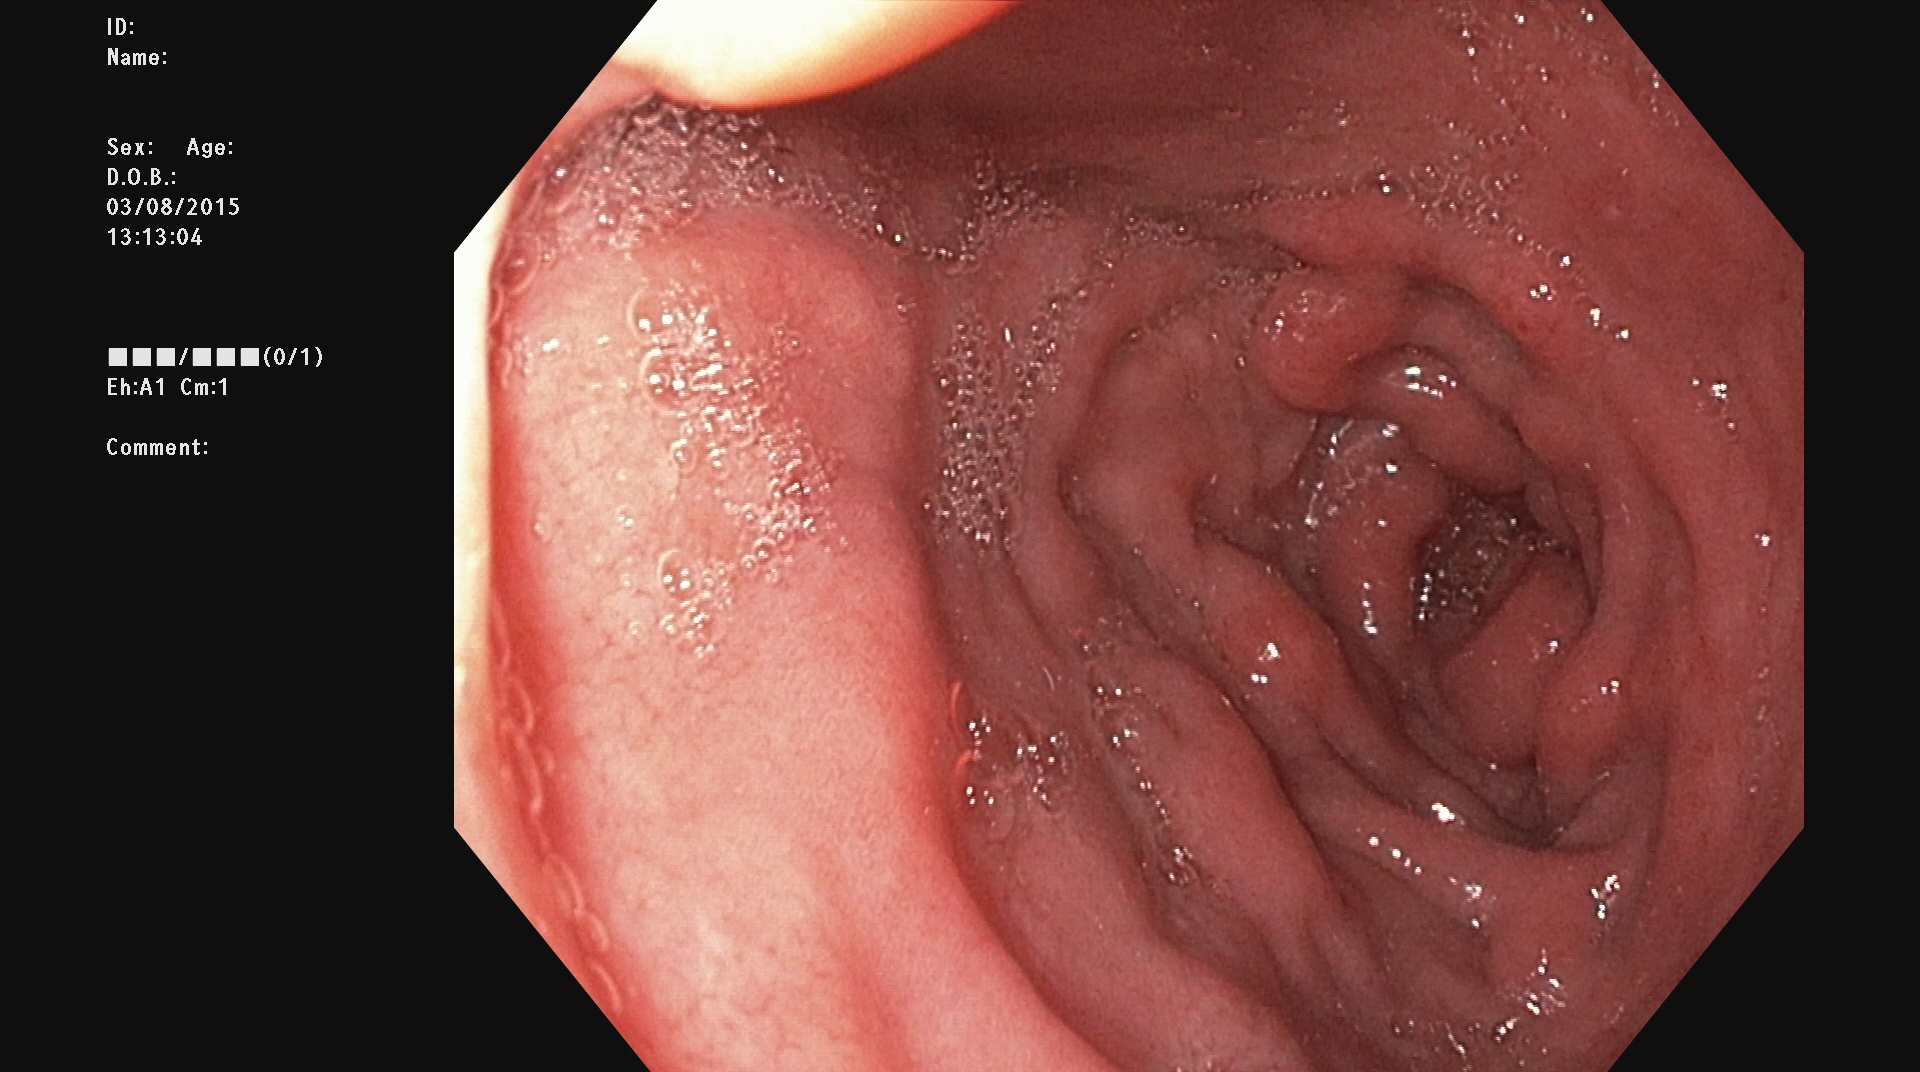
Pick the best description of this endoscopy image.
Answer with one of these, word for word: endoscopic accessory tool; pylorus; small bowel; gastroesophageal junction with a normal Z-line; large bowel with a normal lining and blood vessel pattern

small bowel